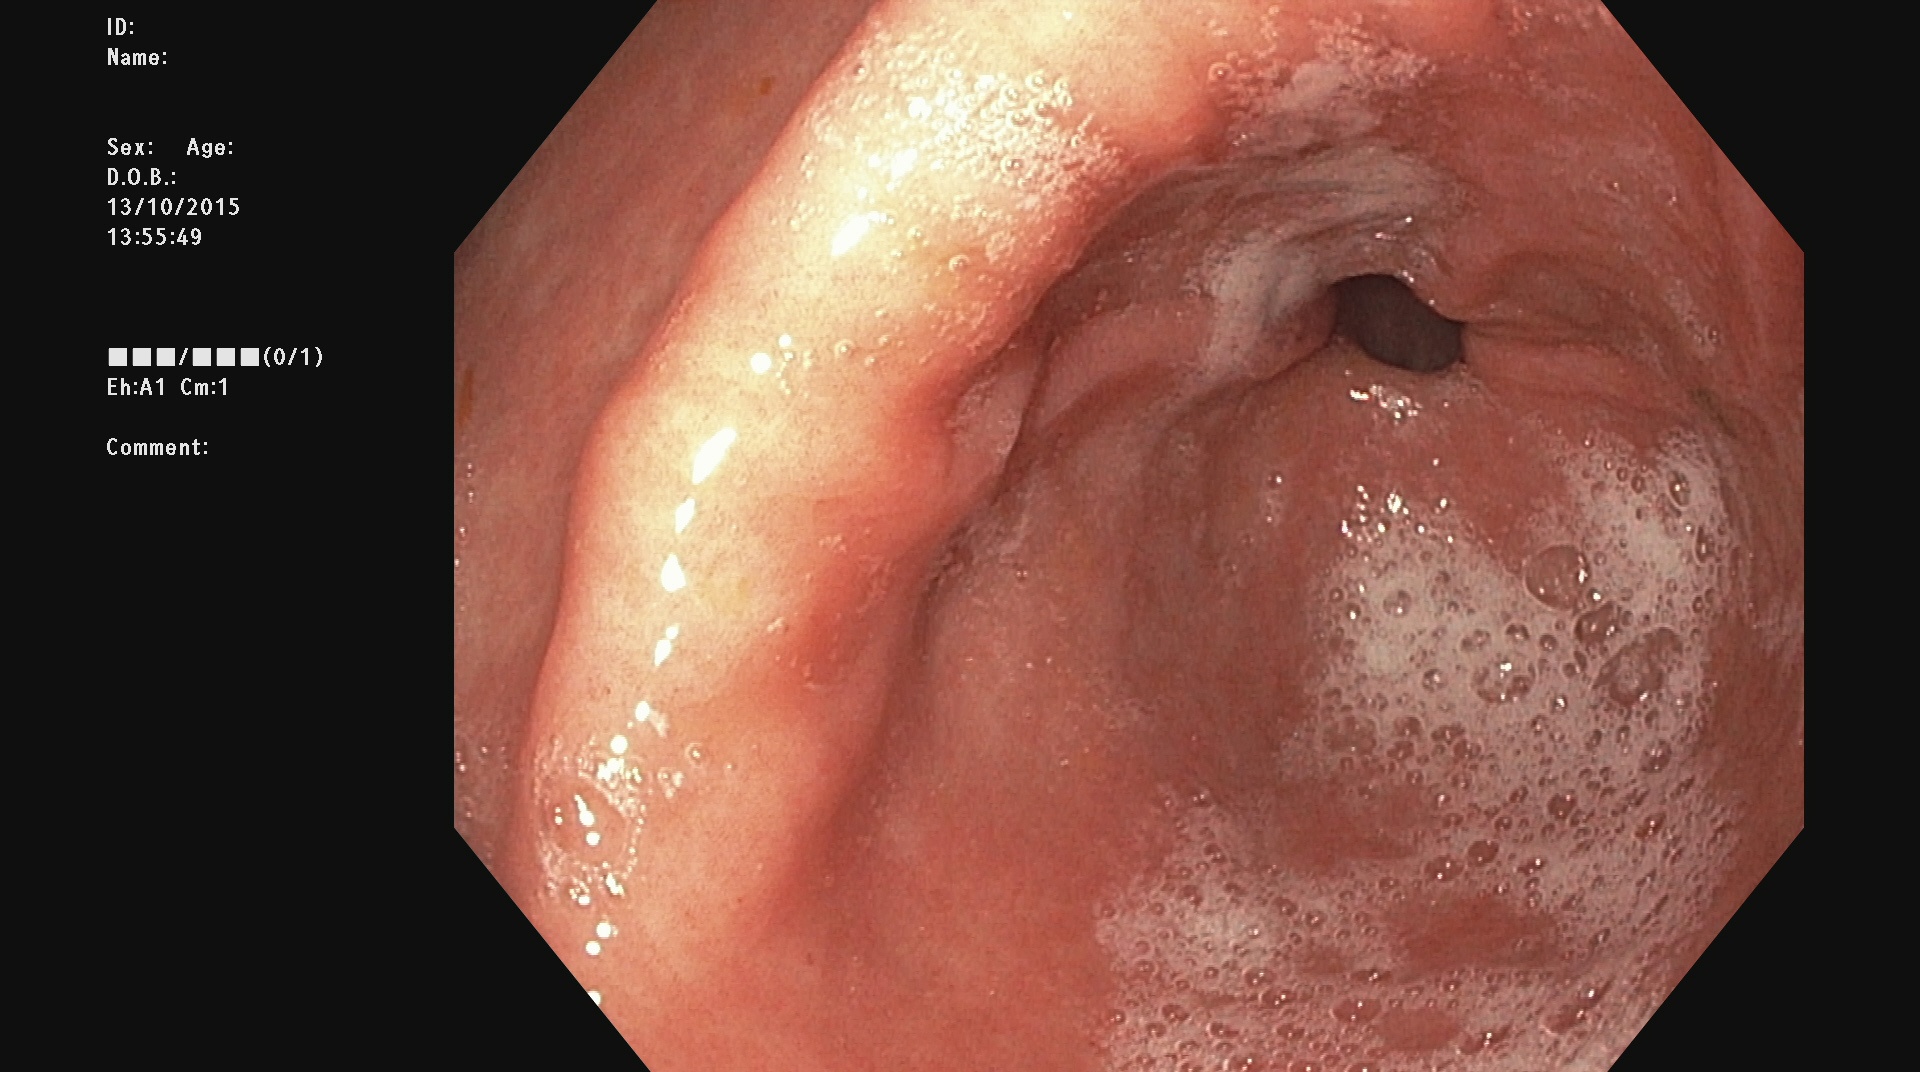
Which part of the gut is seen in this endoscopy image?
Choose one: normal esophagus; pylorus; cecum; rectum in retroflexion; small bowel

pylorus